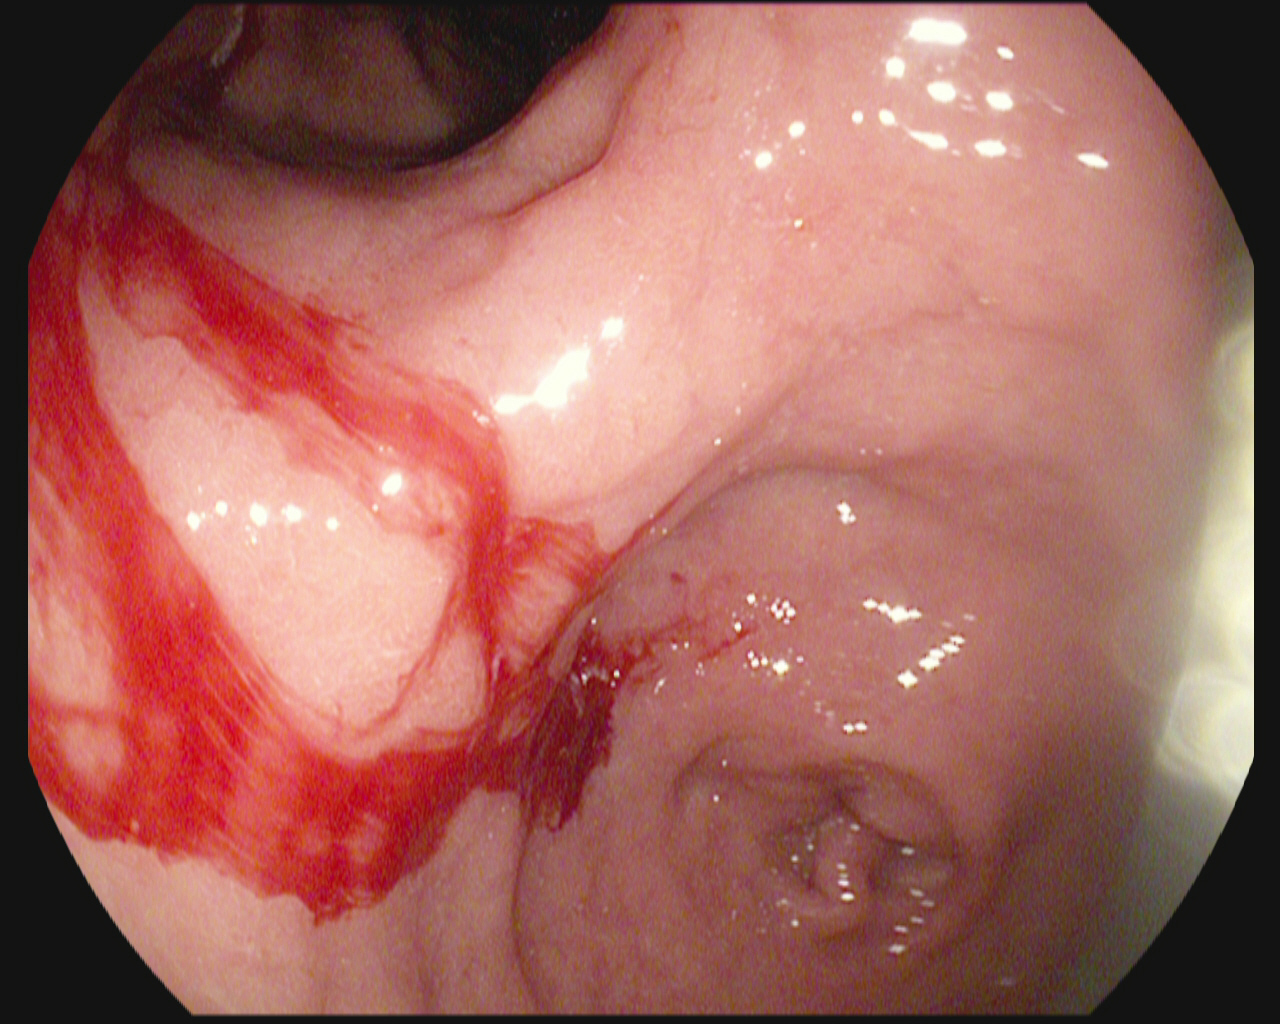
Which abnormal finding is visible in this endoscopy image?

blood in the lumen